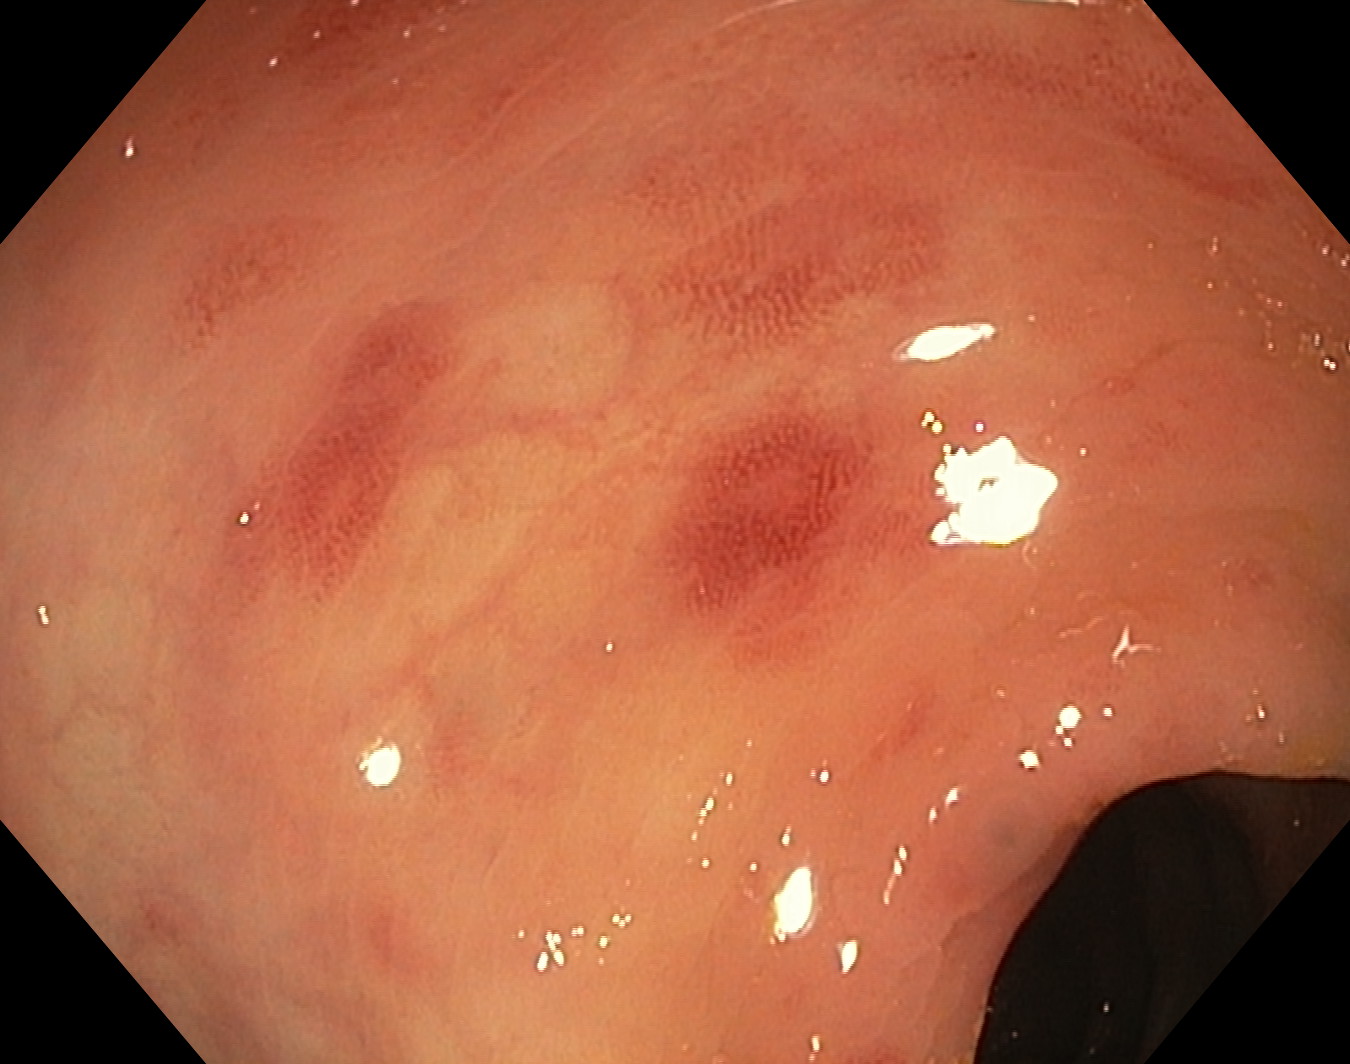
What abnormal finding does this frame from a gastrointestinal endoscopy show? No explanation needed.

erythema